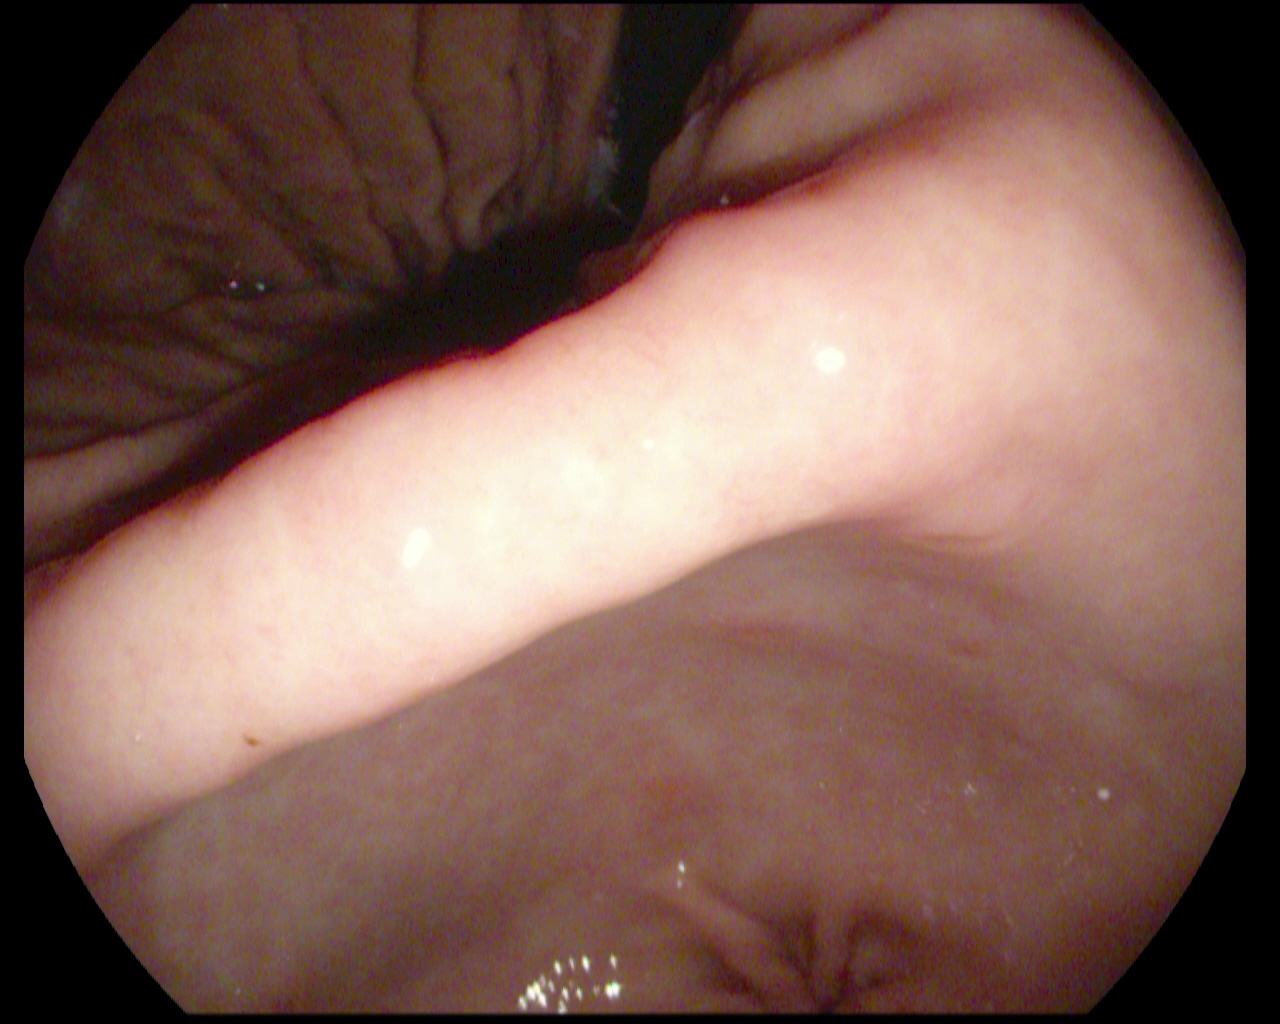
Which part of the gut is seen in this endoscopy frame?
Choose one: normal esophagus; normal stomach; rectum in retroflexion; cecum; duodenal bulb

normal stomach